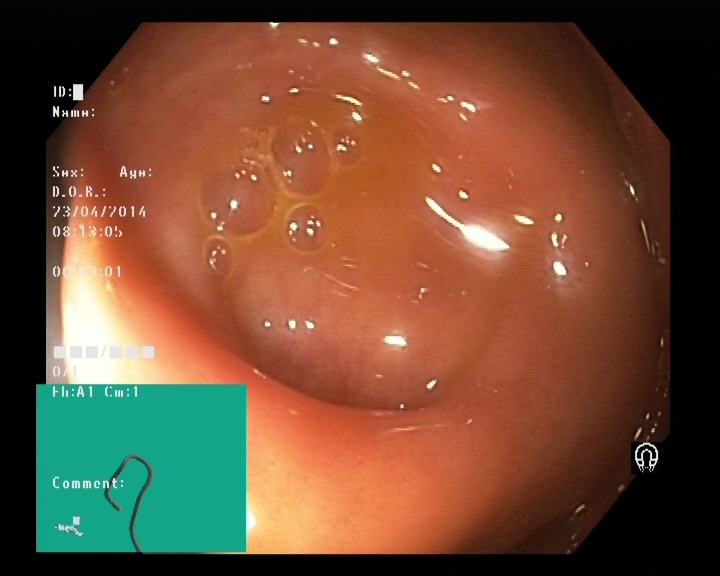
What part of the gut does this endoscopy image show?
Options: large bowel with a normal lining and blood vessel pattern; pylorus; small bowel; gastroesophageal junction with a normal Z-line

large bowel with a normal lining and blood vessel pattern